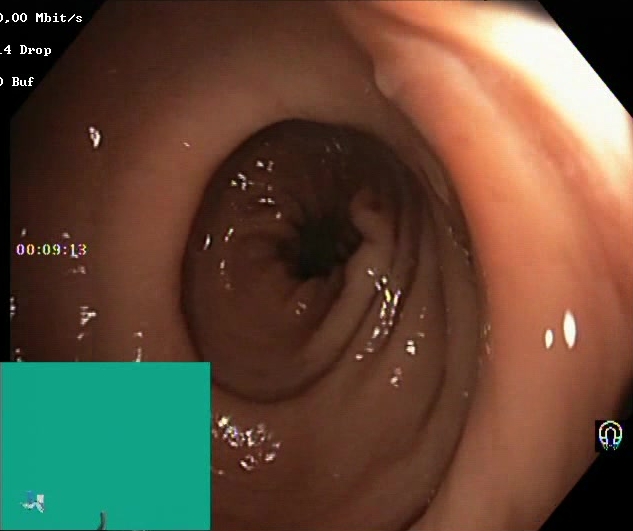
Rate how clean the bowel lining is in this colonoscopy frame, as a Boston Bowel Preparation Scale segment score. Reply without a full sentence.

Boston Bowel Preparation Scale score 2–3 (adequate preparation)